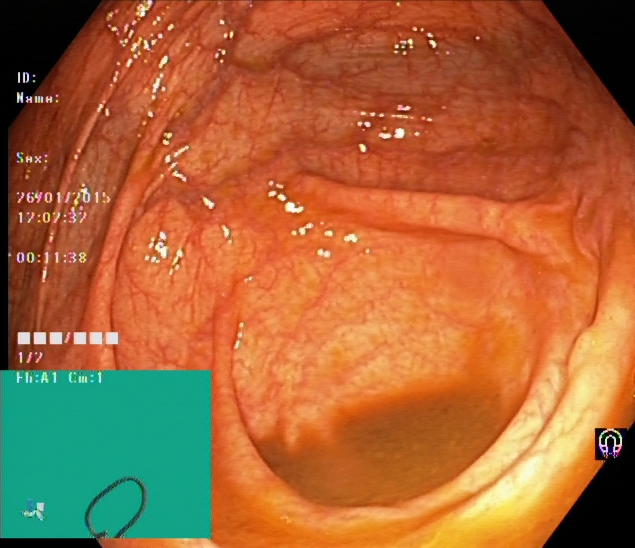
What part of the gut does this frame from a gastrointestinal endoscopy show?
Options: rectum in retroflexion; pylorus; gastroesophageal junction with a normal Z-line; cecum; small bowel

cecum